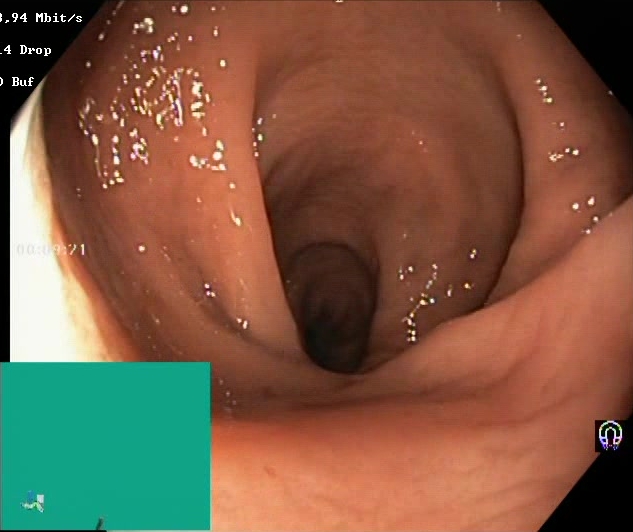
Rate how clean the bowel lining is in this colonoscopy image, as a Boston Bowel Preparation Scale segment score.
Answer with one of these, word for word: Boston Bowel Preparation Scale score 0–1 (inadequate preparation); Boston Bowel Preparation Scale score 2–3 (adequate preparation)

Boston Bowel Preparation Scale score 2–3 (adequate preparation)